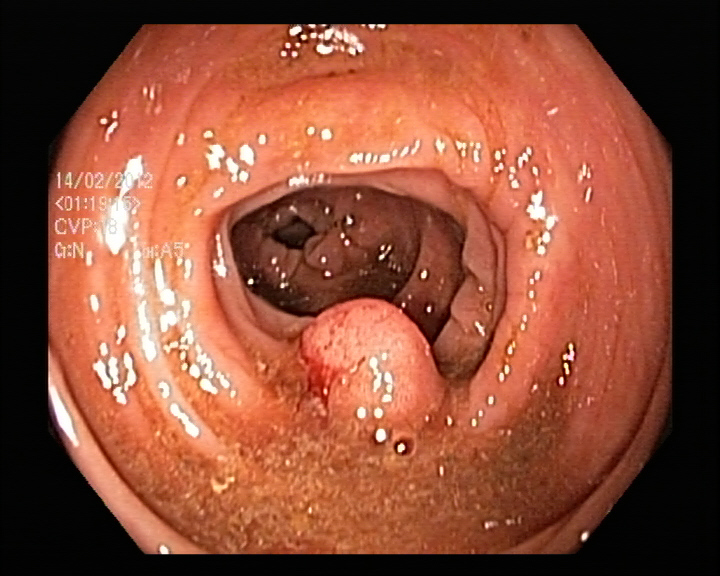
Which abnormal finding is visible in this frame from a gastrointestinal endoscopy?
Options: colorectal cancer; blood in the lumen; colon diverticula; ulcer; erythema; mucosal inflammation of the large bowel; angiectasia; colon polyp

colon polyp